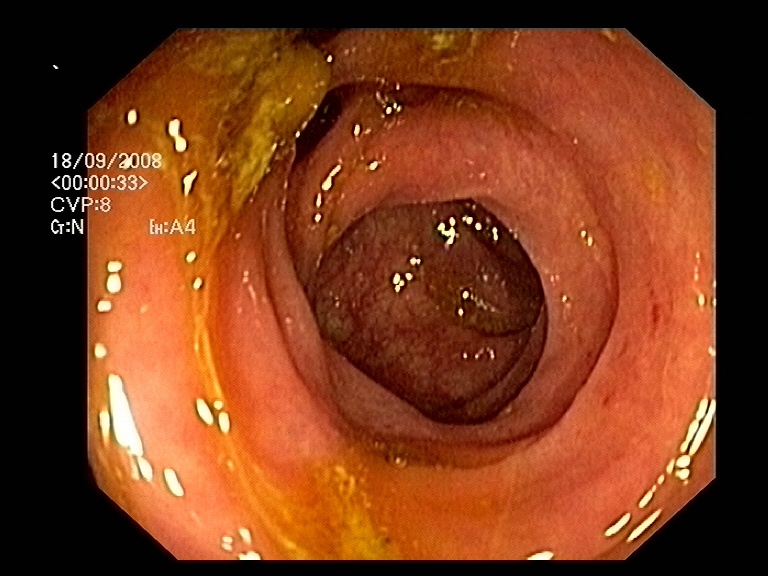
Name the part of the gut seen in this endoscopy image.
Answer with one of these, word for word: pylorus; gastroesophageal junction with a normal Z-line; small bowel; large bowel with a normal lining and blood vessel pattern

large bowel with a normal lining and blood vessel pattern